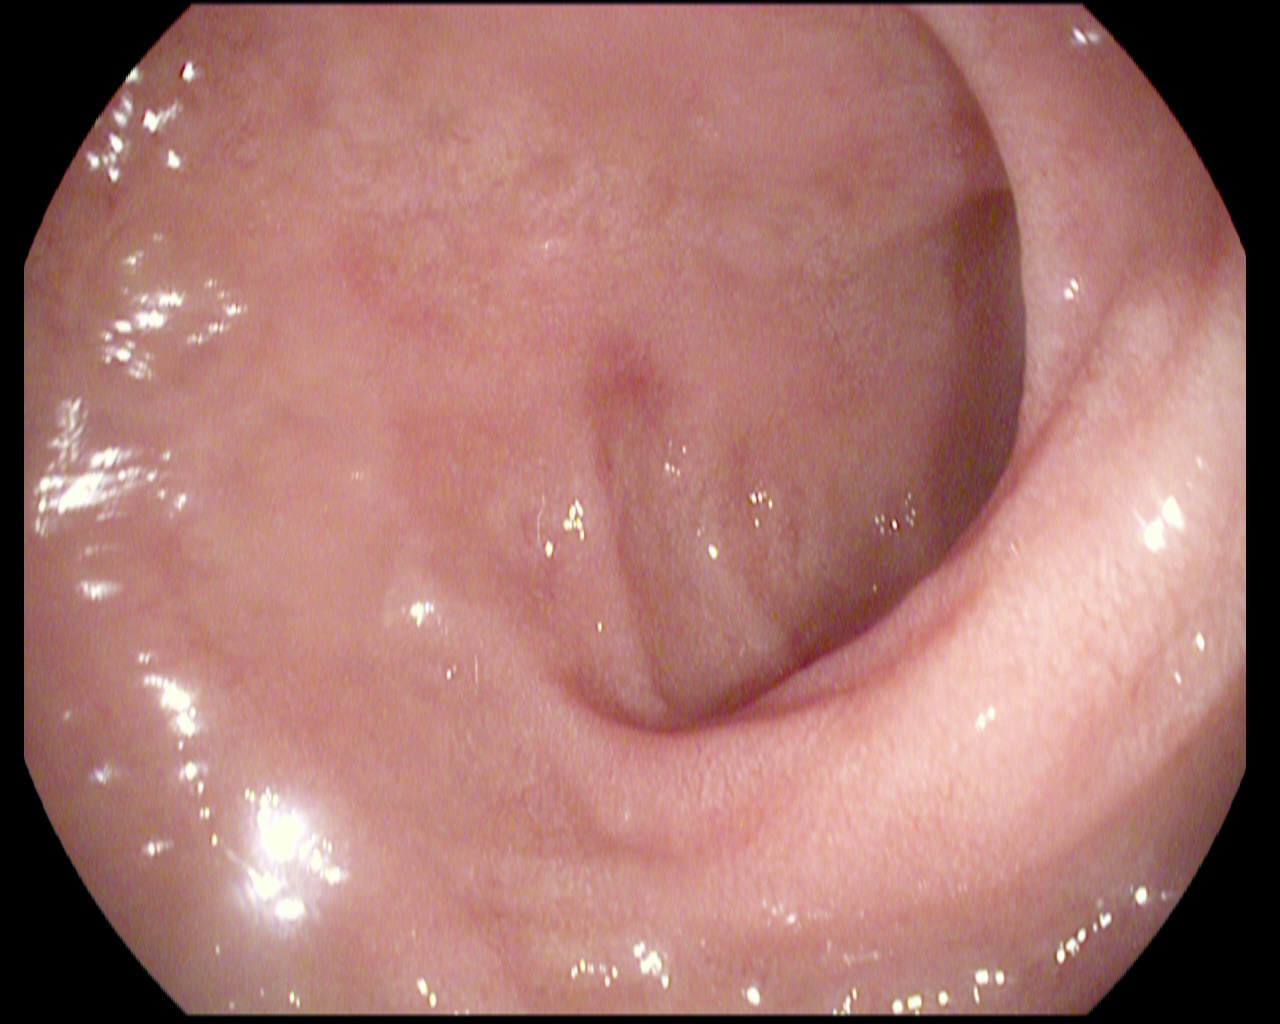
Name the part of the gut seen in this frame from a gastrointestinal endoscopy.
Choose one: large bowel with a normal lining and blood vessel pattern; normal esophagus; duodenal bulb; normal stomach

duodenal bulb